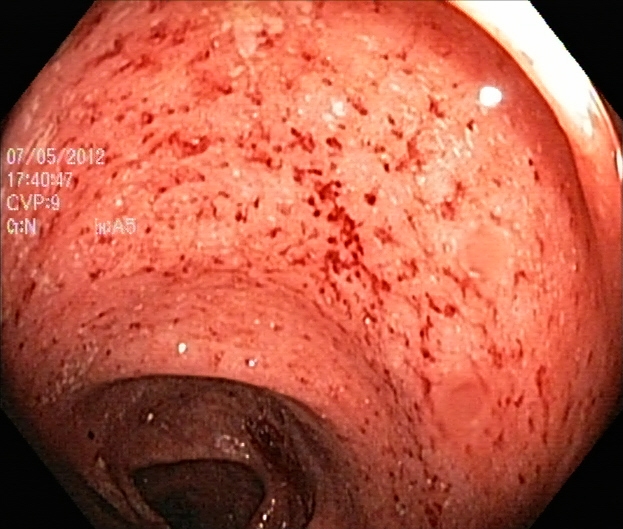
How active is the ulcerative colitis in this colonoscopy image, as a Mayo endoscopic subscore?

ulcerative colitis, Mayo endoscopic subscore 2